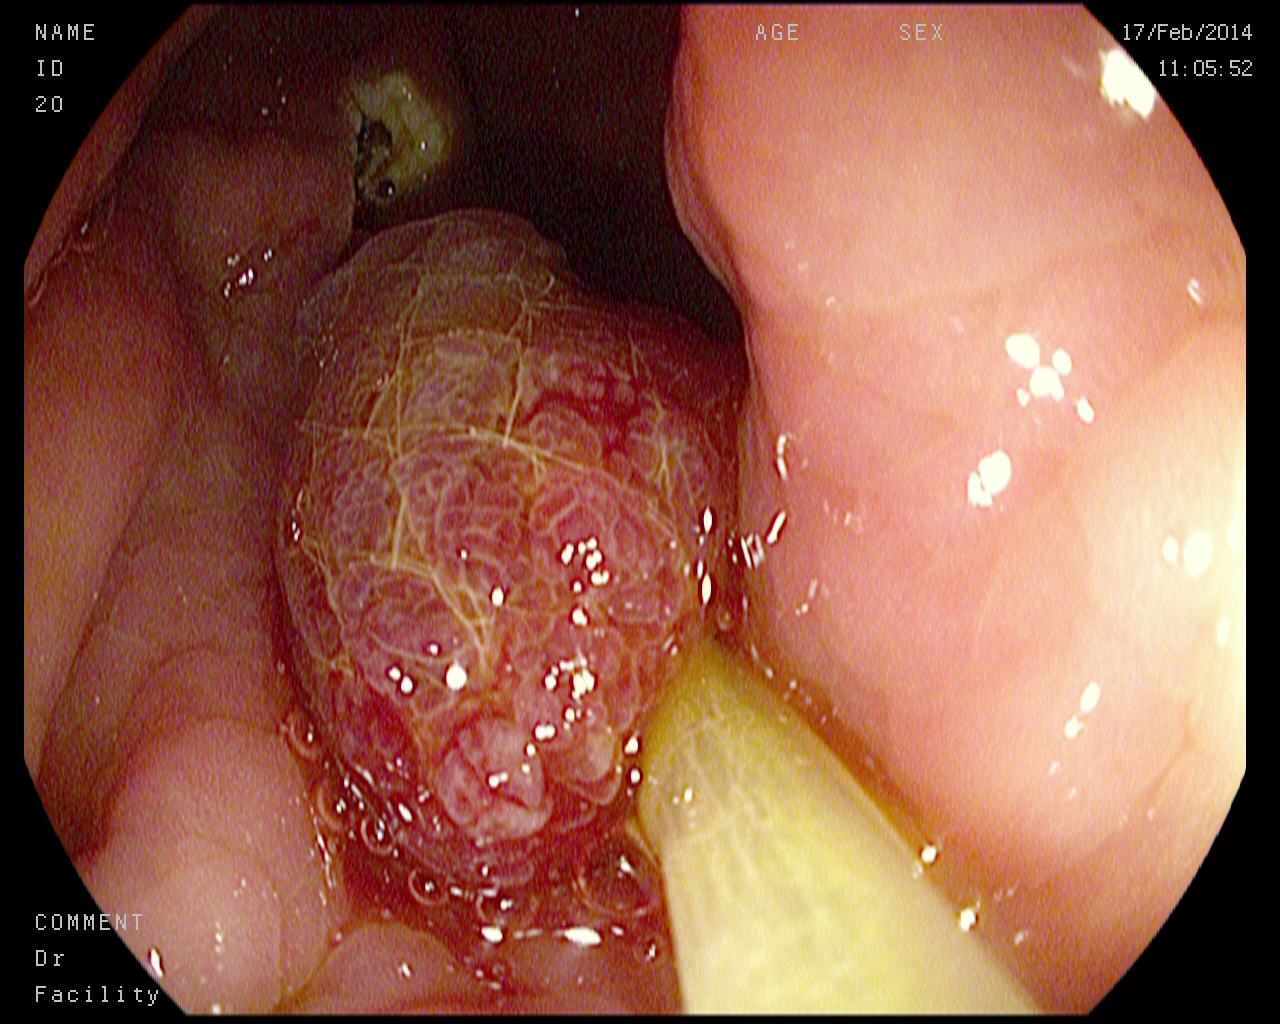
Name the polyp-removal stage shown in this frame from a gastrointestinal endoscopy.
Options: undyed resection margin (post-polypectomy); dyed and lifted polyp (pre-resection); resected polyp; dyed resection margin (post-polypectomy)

resected polyp